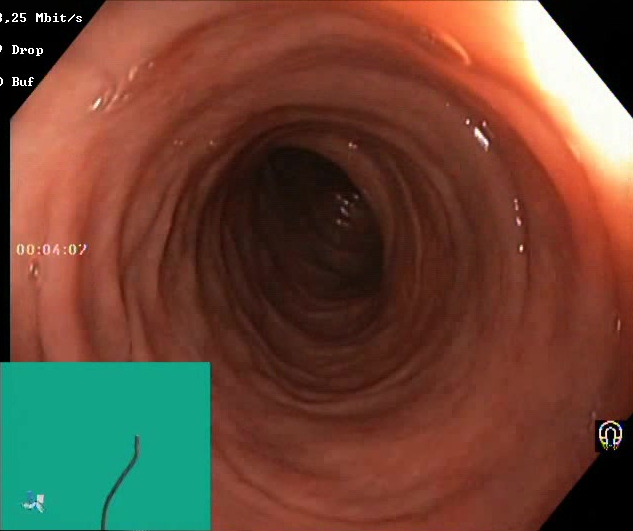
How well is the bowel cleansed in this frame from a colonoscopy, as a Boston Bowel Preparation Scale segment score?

Boston Bowel Preparation Scale score 2–3 (adequate preparation)